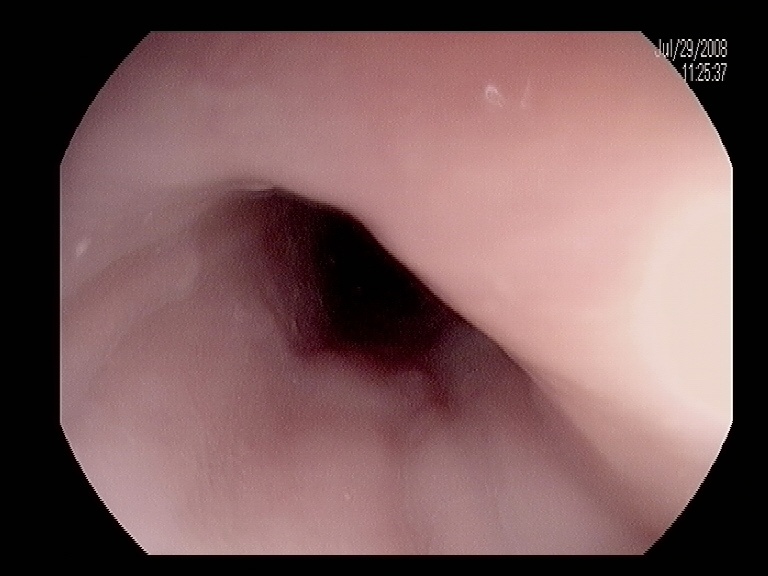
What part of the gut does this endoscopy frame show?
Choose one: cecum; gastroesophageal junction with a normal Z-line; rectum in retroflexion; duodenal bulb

gastroesophageal junction with a normal Z-line